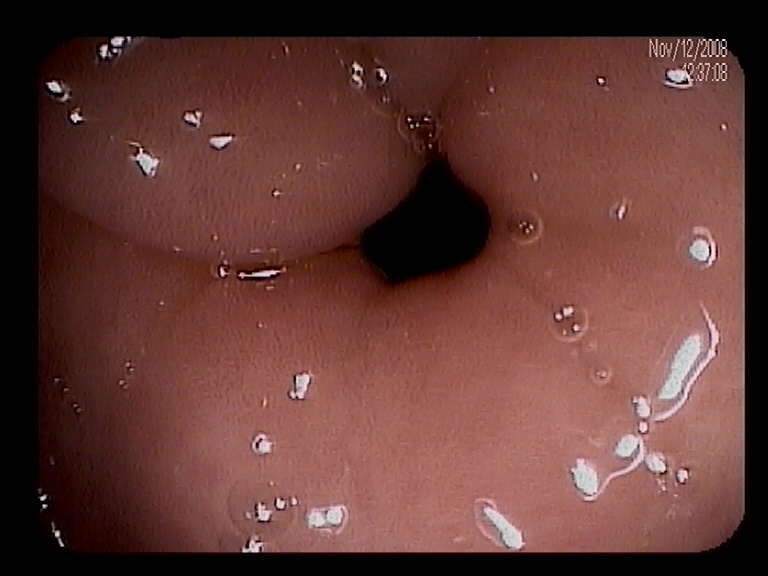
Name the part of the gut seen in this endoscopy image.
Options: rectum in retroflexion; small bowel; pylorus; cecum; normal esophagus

pylorus